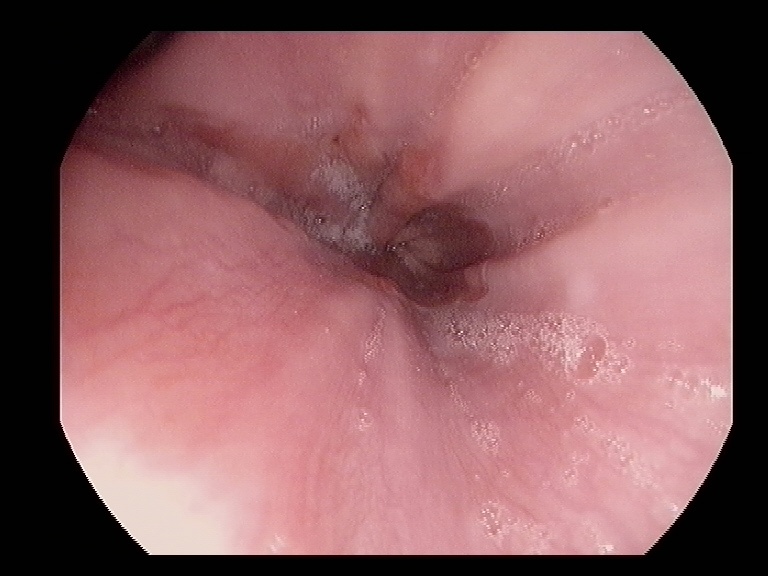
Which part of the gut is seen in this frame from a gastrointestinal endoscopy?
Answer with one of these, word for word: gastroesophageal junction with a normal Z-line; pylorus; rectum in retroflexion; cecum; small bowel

gastroesophageal junction with a normal Z-line